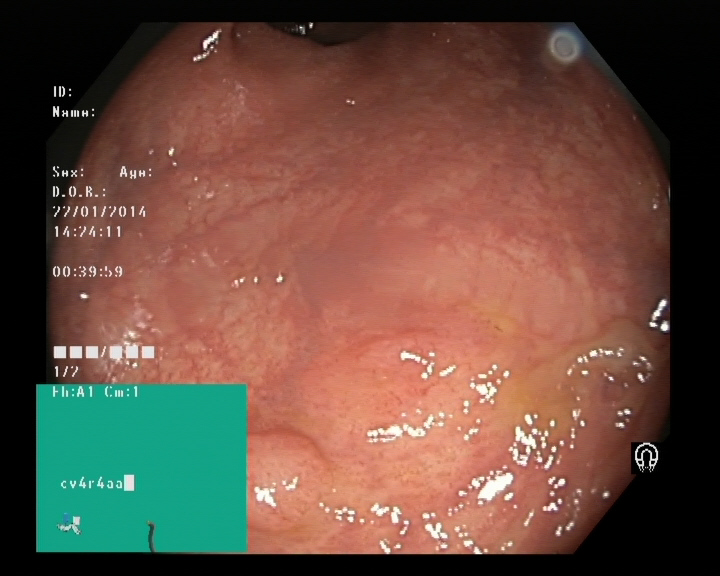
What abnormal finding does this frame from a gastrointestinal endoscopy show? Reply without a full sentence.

colon polyp